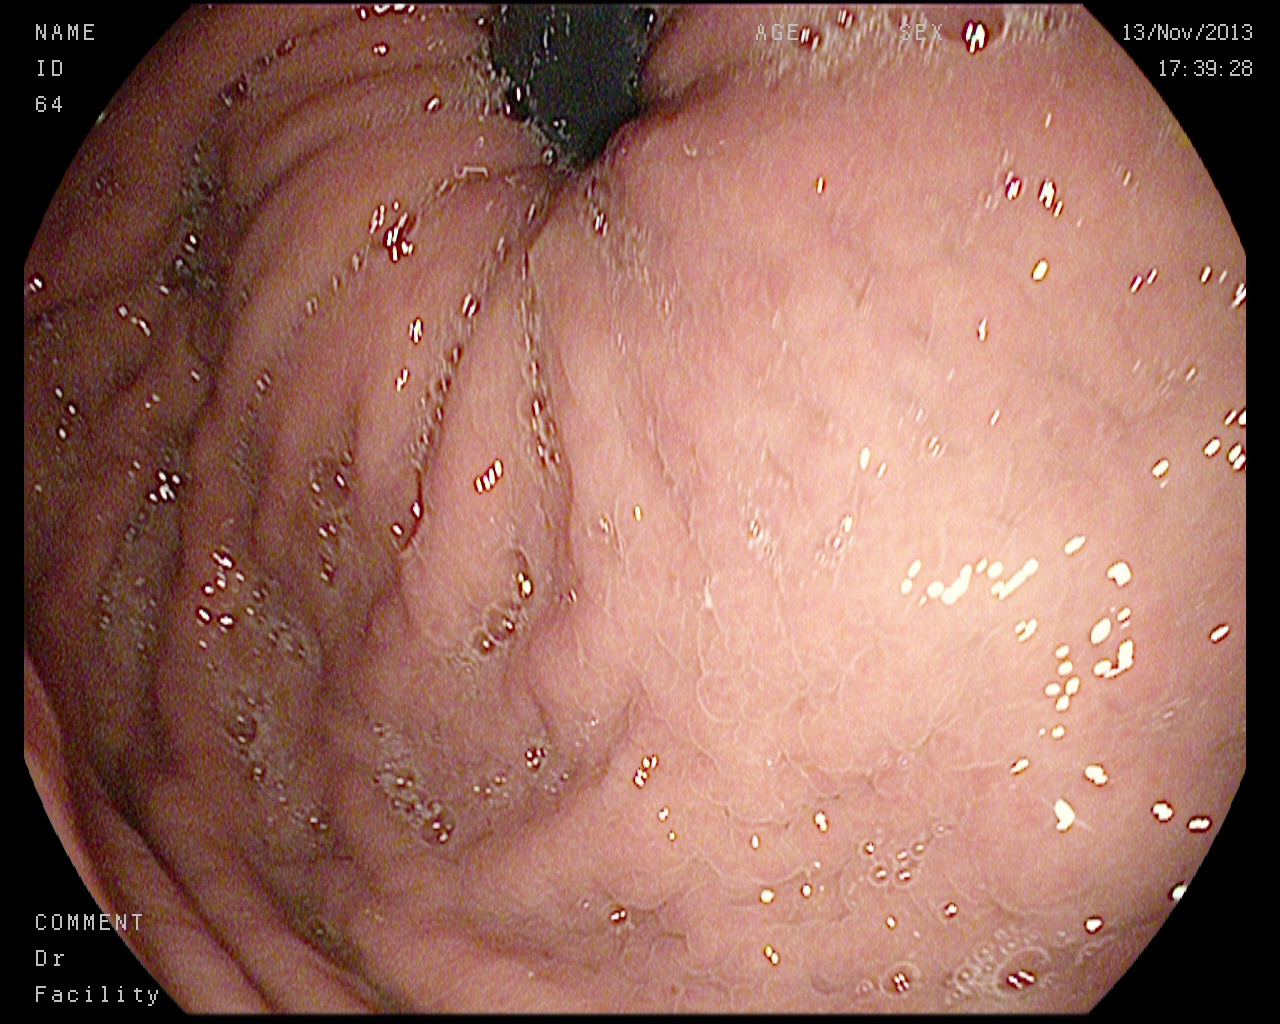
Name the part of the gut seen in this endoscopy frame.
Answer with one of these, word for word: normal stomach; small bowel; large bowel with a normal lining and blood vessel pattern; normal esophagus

normal stomach